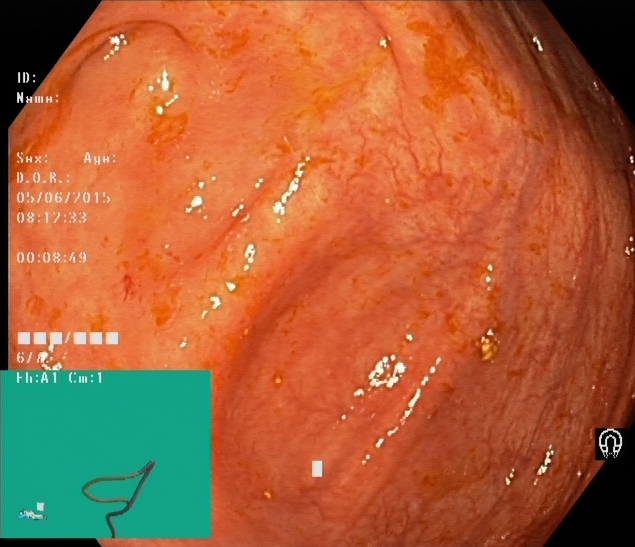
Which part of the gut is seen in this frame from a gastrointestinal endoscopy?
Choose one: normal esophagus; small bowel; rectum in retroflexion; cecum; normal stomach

cecum